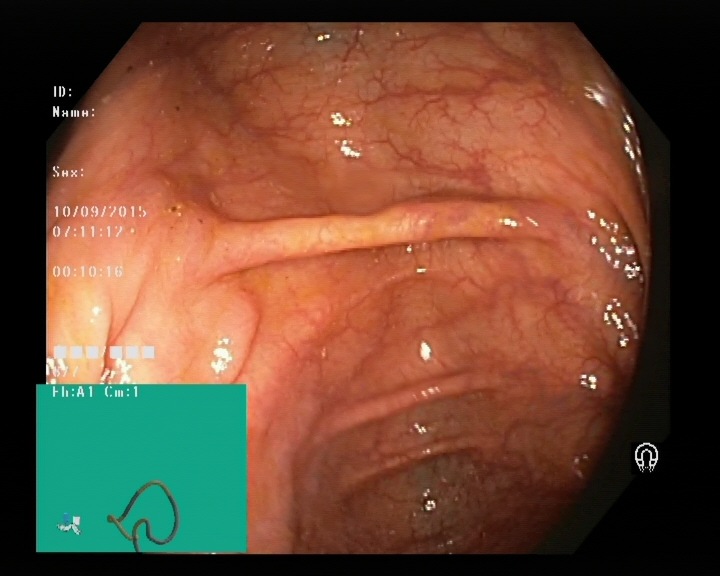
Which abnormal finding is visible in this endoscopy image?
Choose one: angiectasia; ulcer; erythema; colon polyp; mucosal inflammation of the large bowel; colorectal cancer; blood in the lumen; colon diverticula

colon polyp